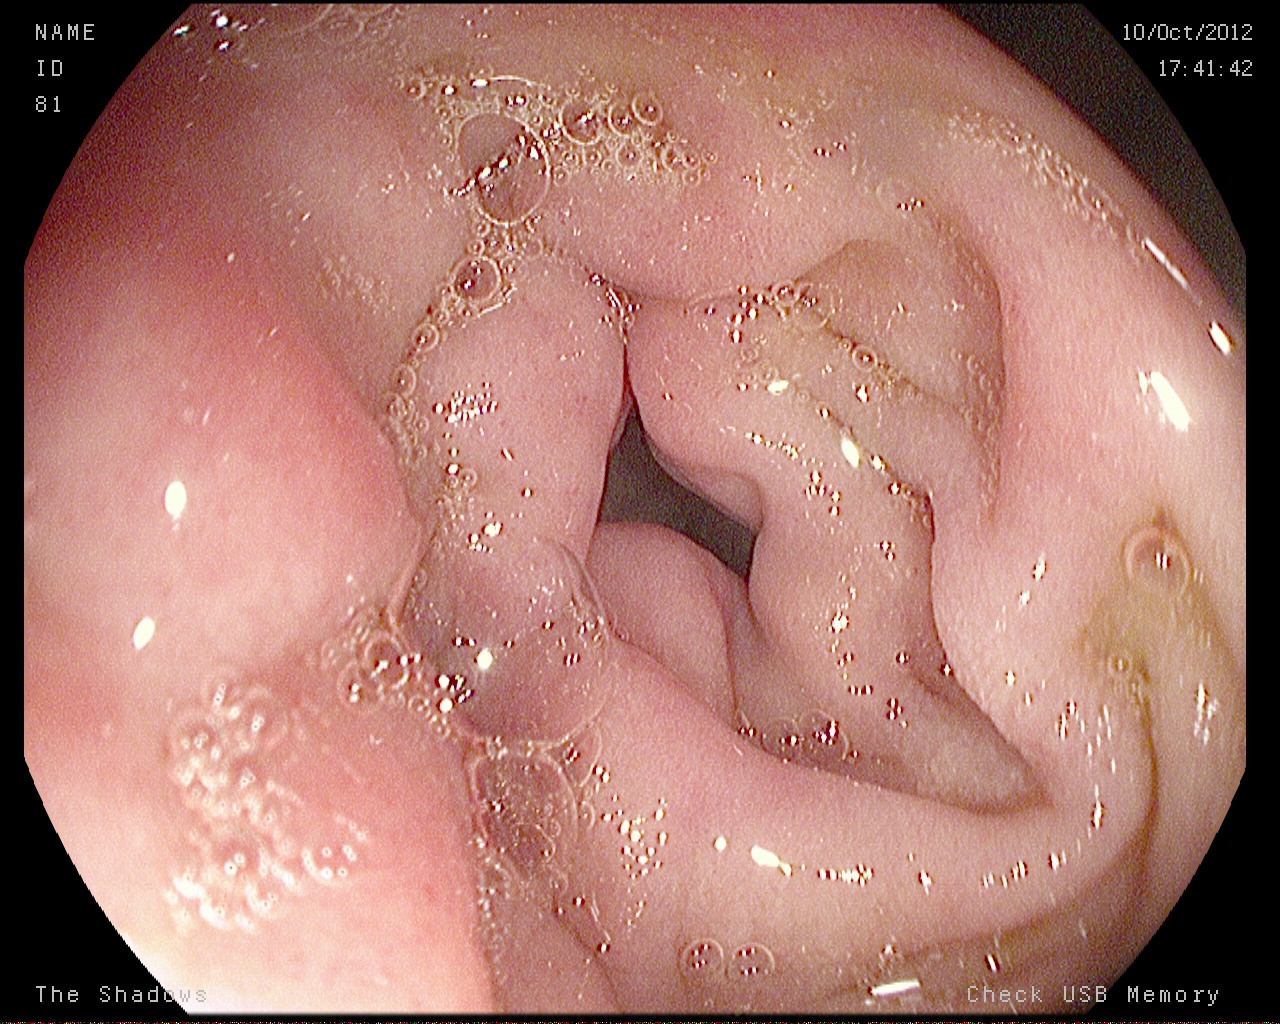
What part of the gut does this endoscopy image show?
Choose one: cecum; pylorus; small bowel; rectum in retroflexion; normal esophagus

small bowel